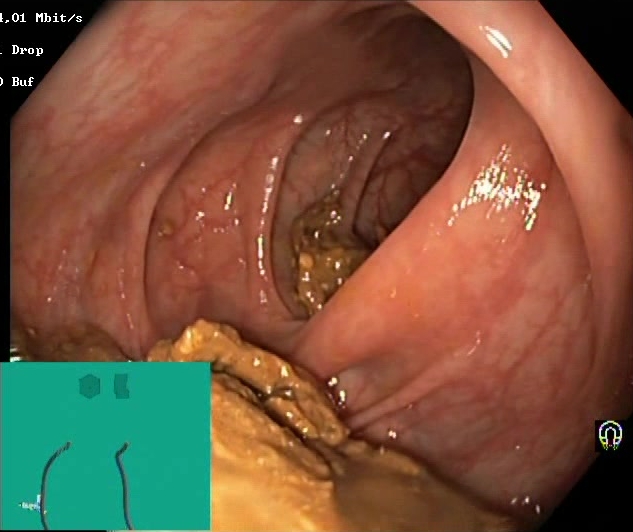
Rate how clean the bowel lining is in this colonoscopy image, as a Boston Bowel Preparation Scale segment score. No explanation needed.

Boston Bowel Preparation Scale score 0–1 (inadequate preparation)